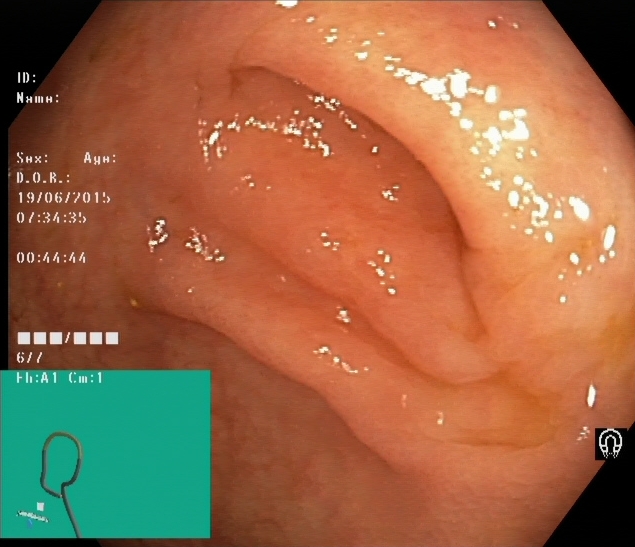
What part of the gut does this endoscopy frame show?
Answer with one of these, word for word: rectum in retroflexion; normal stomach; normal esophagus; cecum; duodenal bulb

cecum